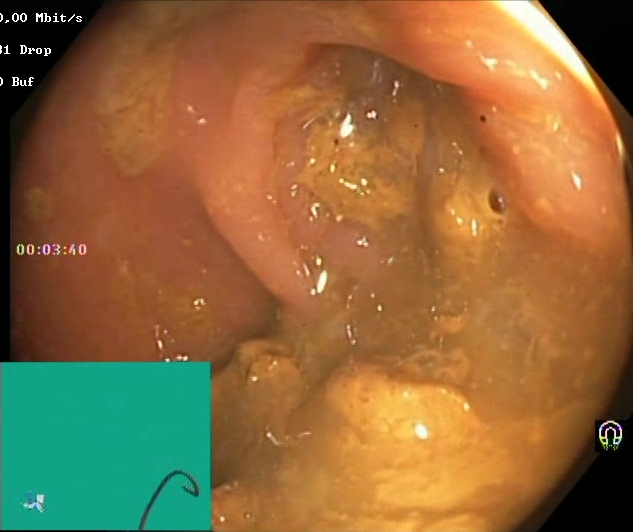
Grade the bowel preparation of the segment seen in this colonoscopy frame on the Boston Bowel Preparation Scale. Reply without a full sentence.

Boston Bowel Preparation Scale score 0–1 (inadequate preparation)